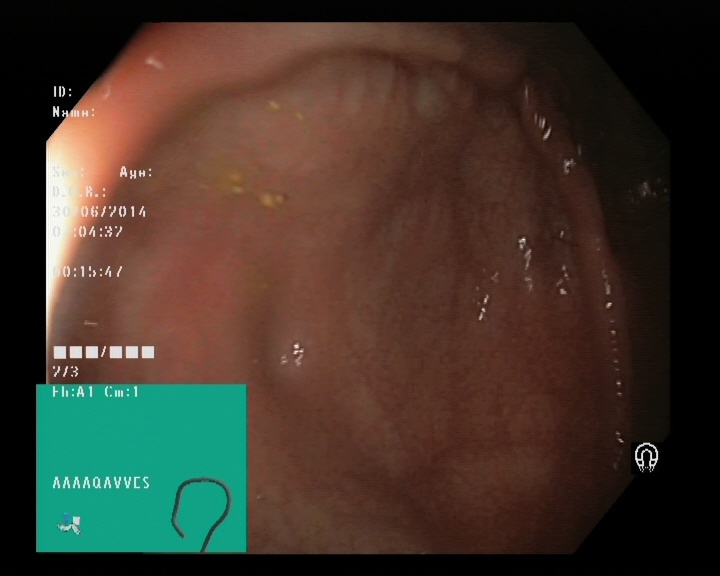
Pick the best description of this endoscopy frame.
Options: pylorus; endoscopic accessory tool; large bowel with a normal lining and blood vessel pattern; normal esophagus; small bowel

large bowel with a normal lining and blood vessel pattern